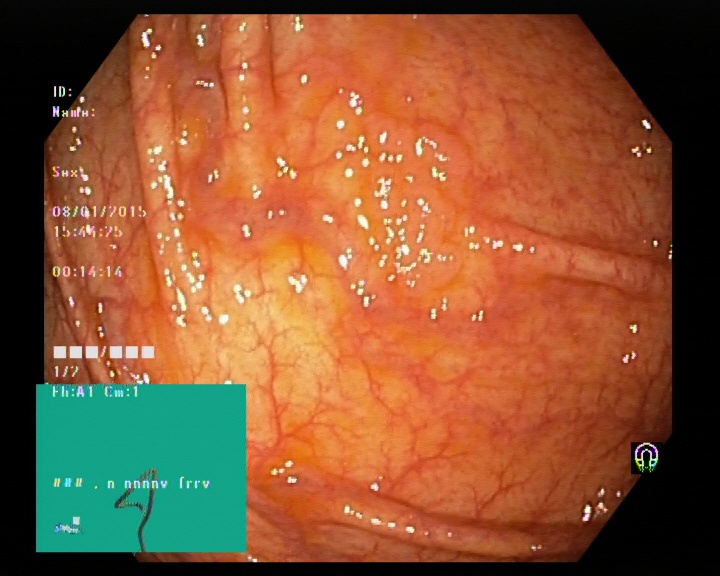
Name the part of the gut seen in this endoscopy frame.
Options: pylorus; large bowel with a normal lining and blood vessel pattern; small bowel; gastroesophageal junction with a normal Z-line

large bowel with a normal lining and blood vessel pattern